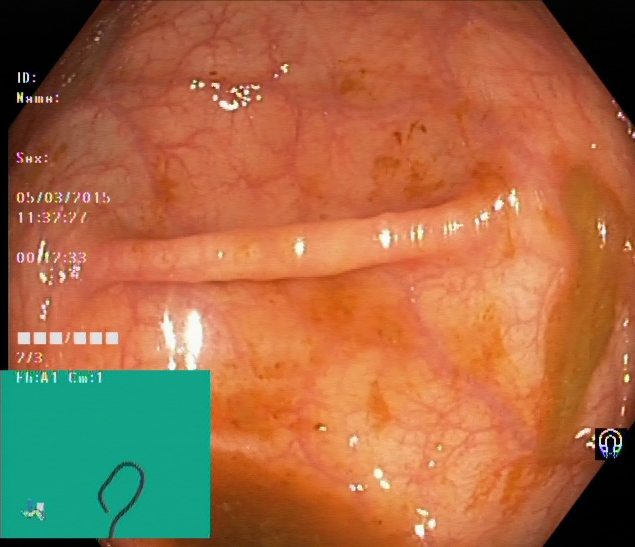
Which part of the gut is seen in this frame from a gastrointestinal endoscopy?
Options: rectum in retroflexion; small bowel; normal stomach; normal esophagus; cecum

cecum